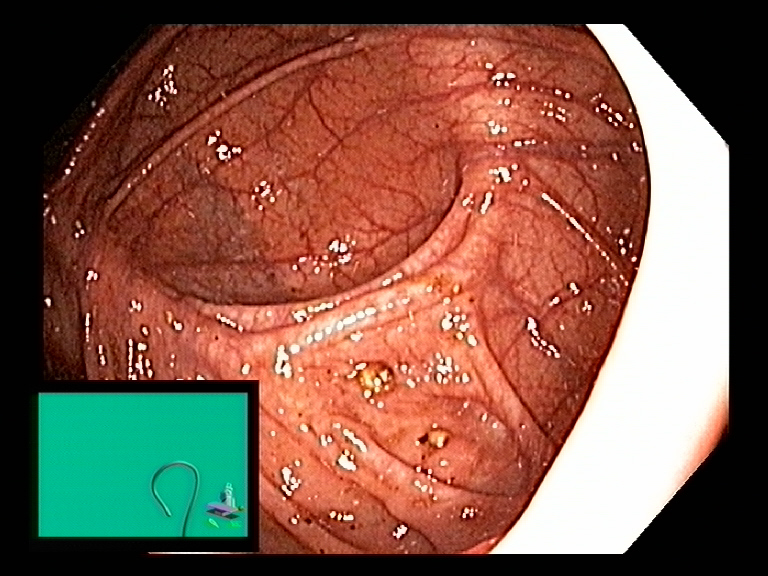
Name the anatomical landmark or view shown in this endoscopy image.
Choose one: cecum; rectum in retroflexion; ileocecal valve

cecum